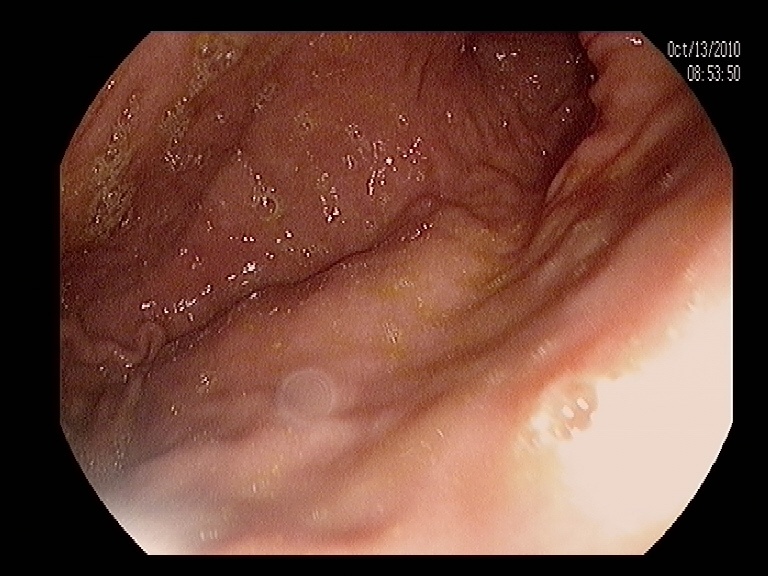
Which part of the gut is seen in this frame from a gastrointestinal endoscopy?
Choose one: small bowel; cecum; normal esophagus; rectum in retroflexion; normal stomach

normal stomach